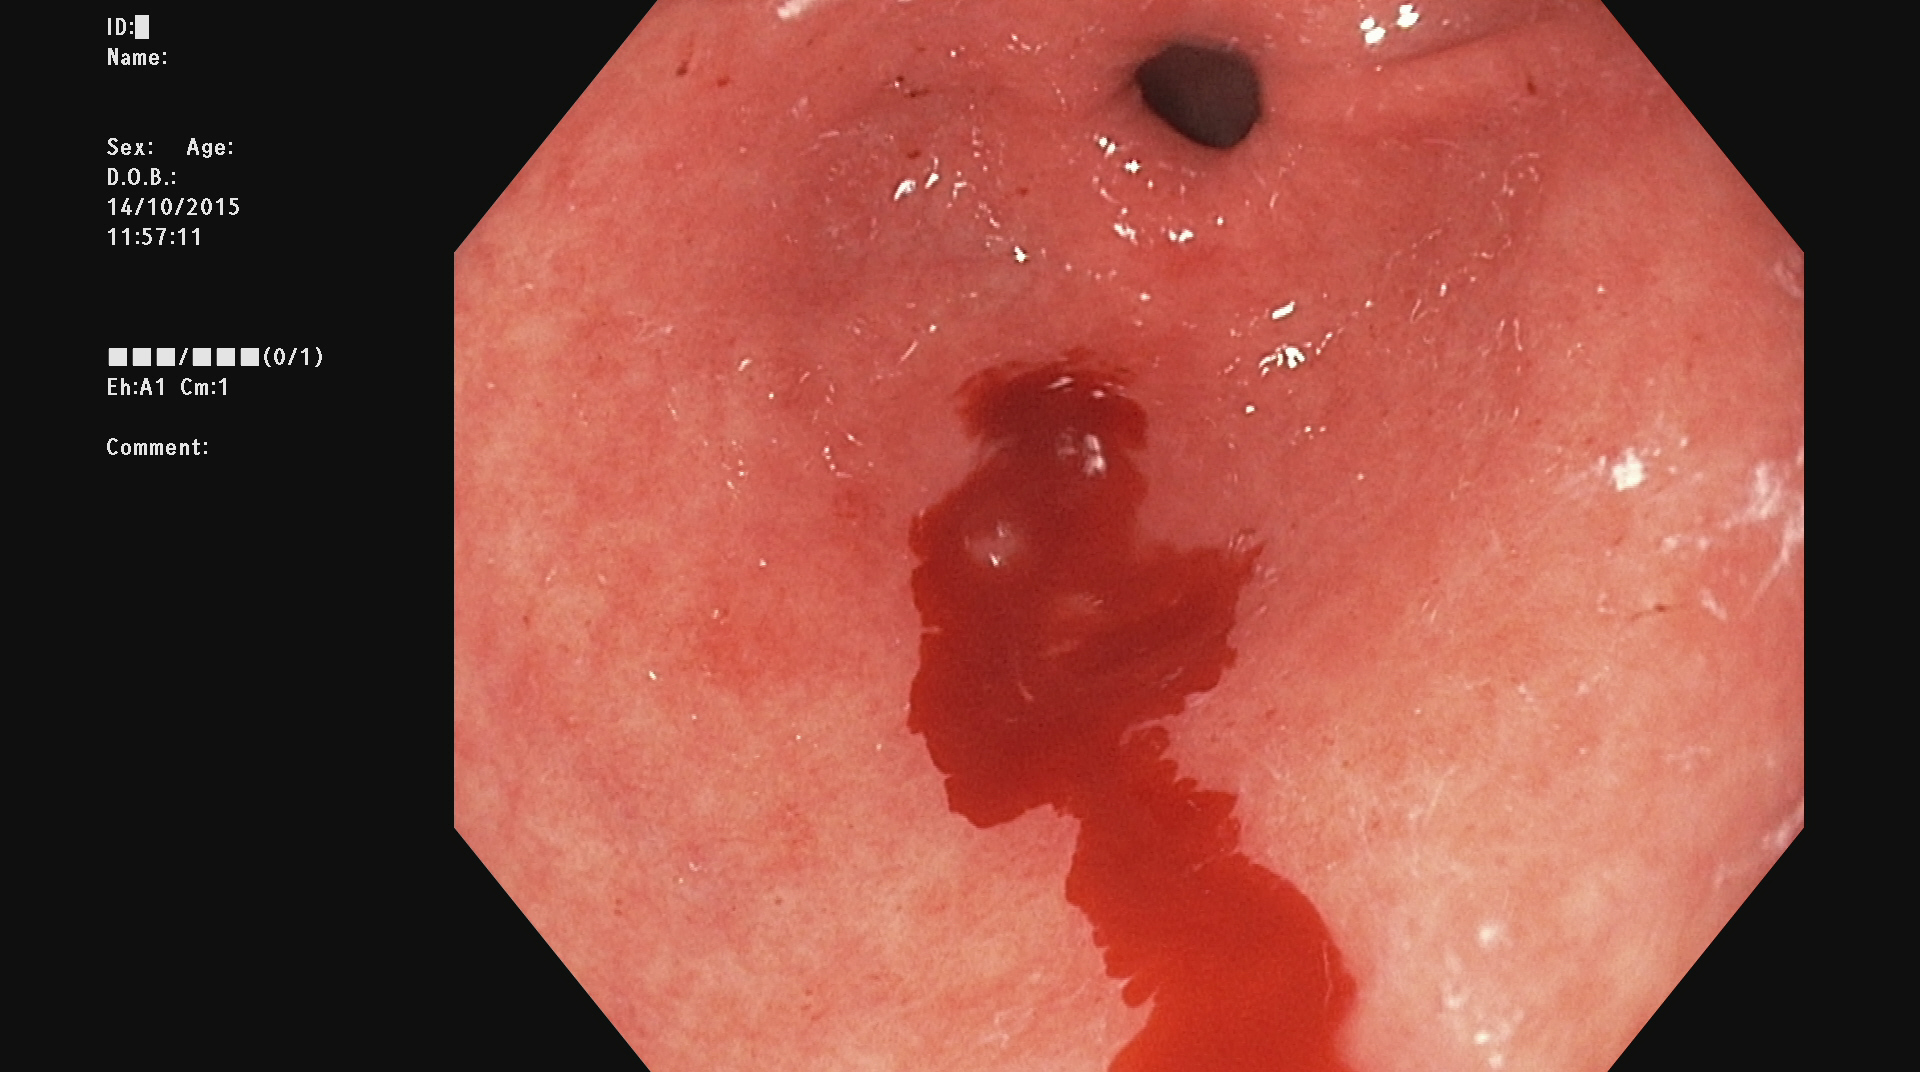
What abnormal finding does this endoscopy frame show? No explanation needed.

blood in the lumen